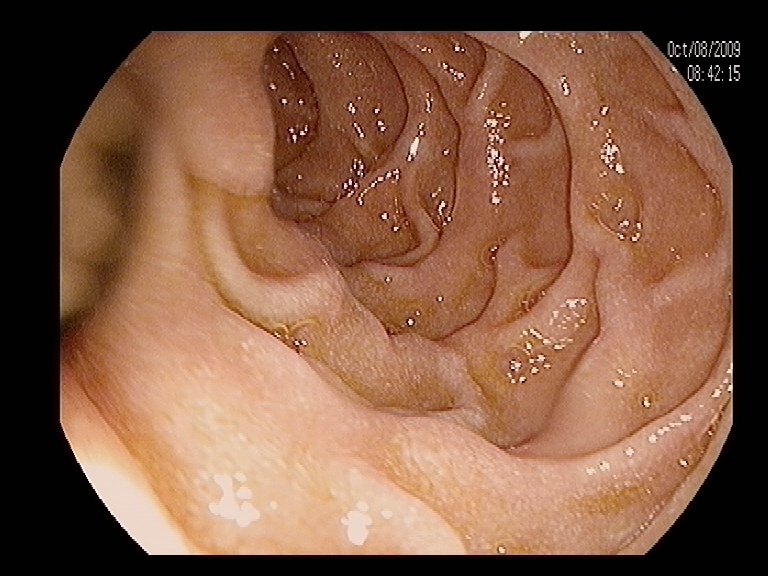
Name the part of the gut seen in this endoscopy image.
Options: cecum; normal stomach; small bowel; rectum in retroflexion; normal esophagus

small bowel